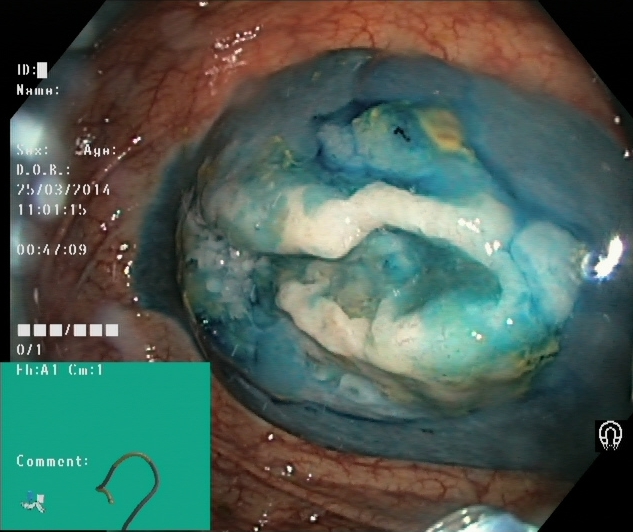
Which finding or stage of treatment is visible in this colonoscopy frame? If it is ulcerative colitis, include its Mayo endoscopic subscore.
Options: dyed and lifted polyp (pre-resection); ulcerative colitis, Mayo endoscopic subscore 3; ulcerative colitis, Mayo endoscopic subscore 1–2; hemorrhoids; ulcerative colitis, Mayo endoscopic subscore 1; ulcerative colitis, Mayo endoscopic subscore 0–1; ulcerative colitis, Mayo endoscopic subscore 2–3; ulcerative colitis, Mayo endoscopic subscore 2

dyed and lifted polyp (pre-resection)